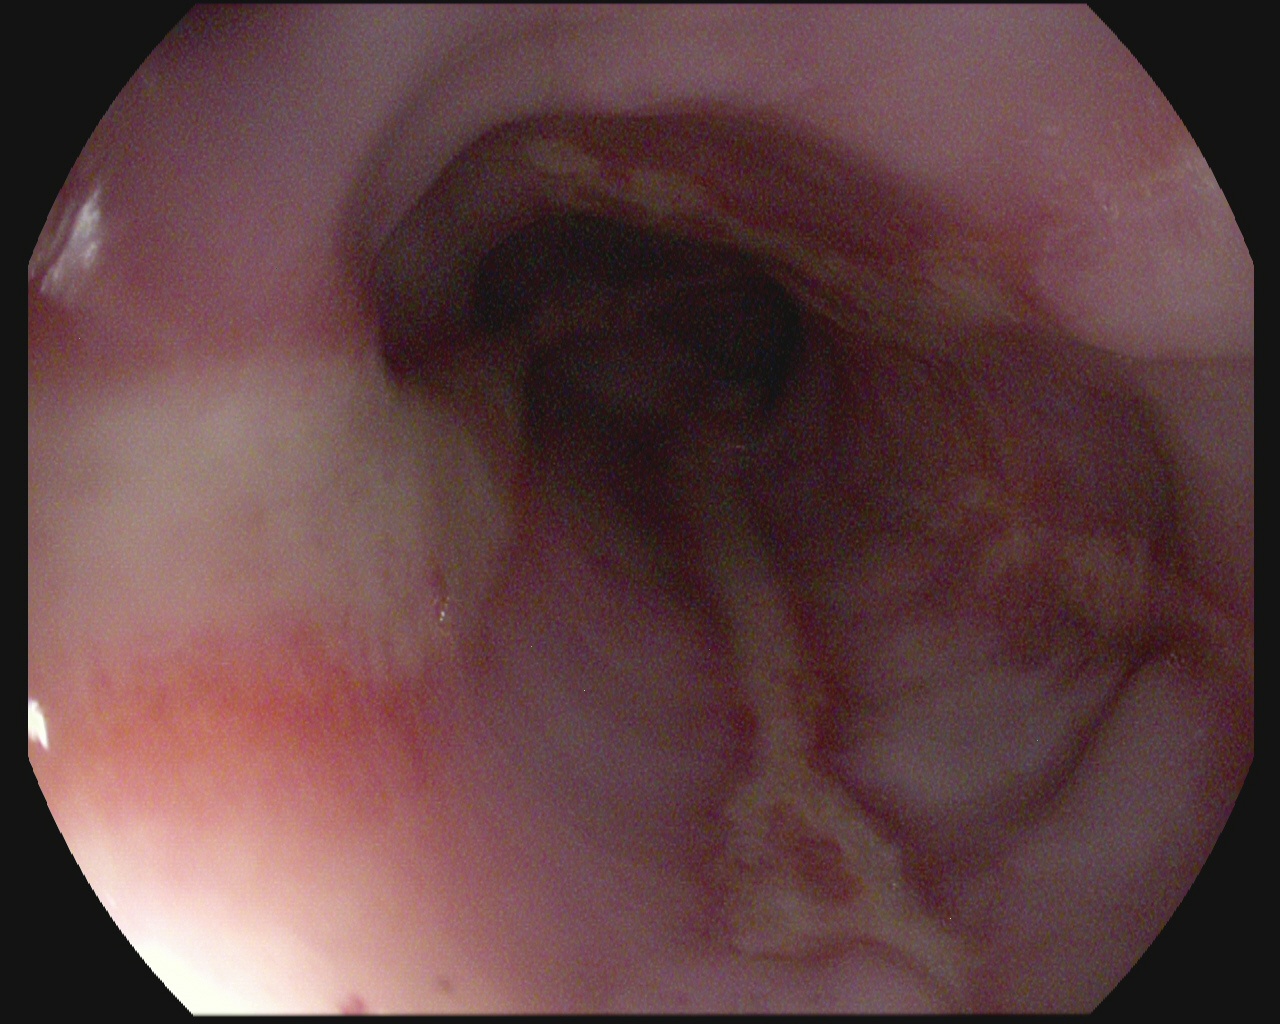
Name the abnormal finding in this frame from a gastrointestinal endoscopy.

esophagitis